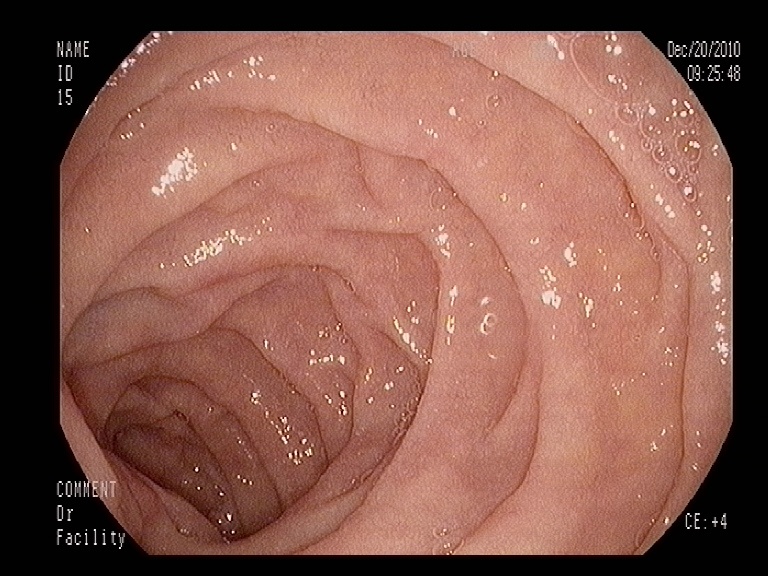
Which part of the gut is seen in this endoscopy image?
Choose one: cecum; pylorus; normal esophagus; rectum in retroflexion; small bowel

small bowel